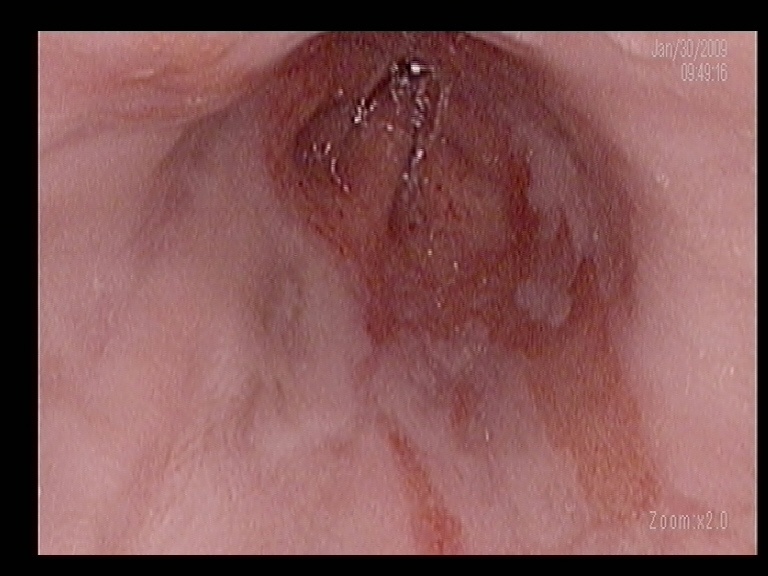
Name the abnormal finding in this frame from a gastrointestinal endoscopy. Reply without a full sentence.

Barrett's esophagus